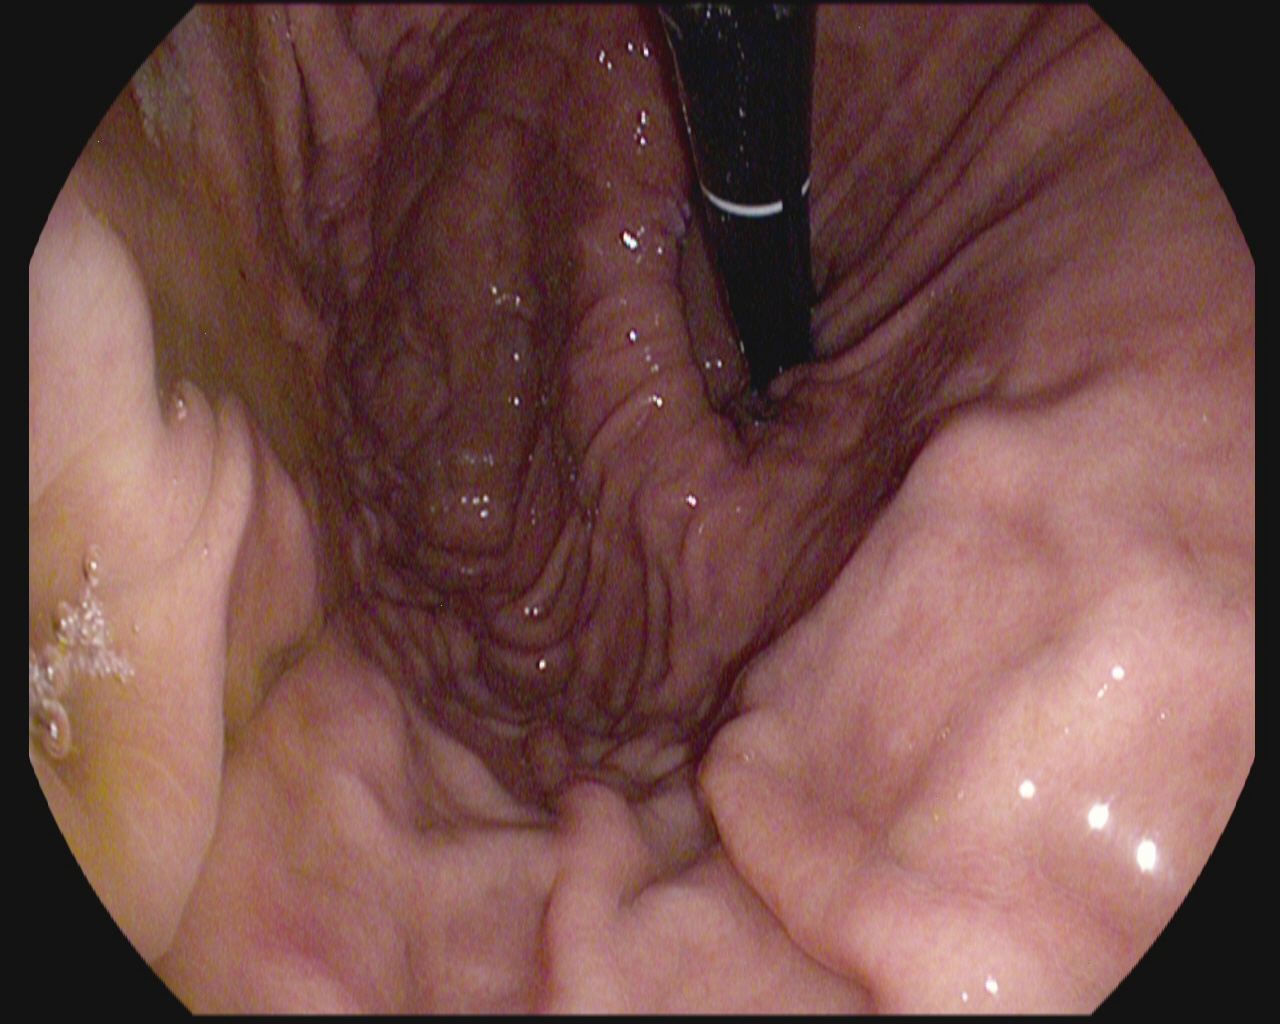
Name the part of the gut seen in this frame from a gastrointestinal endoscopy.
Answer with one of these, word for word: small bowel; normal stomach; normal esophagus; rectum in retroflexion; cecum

normal stomach